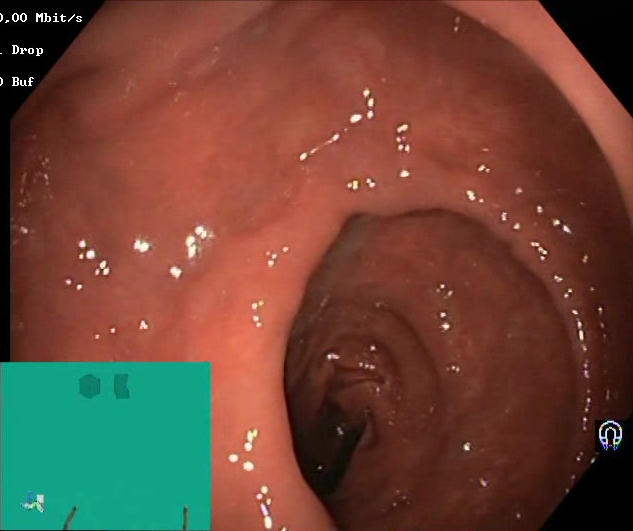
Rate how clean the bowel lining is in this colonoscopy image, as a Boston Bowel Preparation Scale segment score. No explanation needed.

Boston Bowel Preparation Scale score 2–3 (adequate preparation)